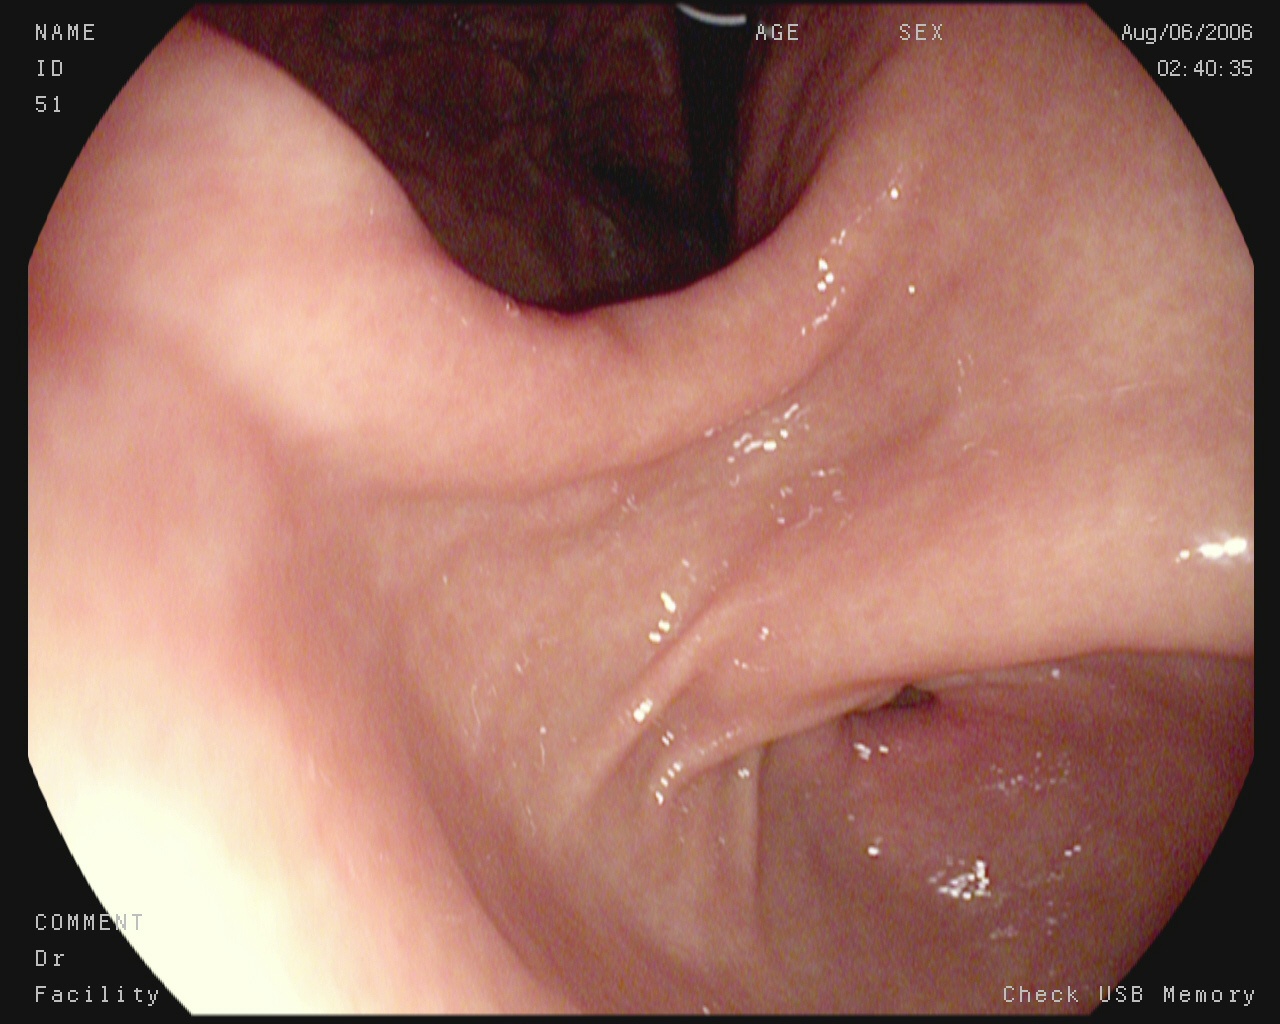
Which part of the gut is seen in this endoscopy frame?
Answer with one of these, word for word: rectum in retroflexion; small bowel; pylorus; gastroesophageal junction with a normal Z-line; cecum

pylorus